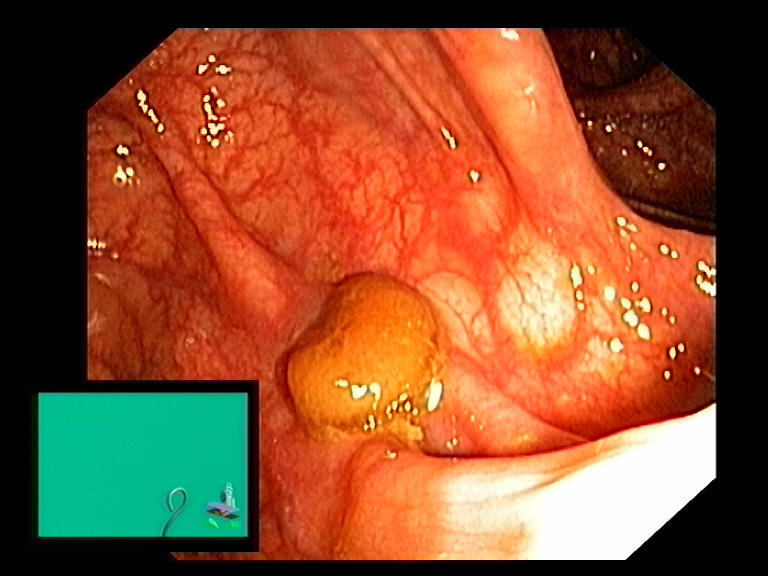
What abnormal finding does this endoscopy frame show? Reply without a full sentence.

colon polyp